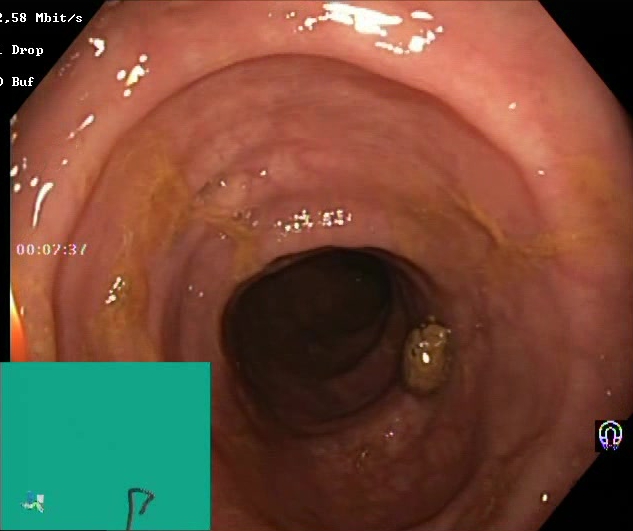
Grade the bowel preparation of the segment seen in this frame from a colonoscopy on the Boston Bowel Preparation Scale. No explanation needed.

Boston Bowel Preparation Scale score 2–3 (adequate preparation)